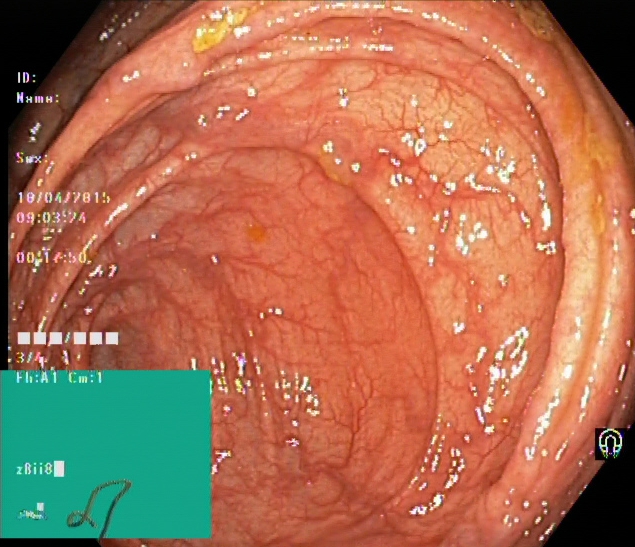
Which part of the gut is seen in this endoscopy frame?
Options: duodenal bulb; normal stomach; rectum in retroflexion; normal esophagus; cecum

cecum